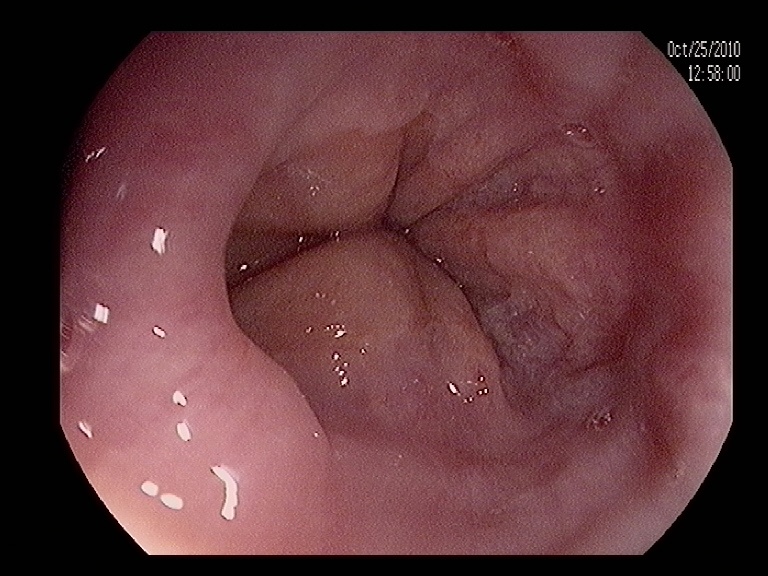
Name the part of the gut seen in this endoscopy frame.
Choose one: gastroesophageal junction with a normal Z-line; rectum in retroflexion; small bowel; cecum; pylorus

gastroesophageal junction with a normal Z-line